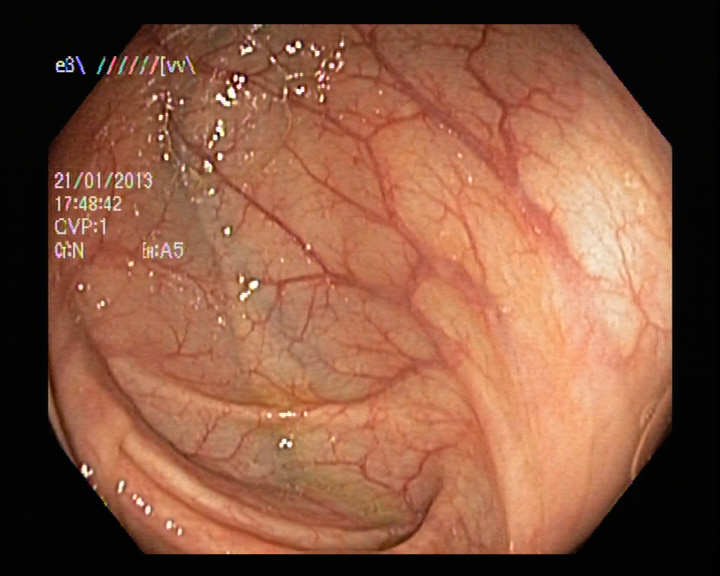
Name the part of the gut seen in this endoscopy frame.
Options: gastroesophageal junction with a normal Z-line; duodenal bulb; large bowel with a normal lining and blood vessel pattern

large bowel with a normal lining and blood vessel pattern